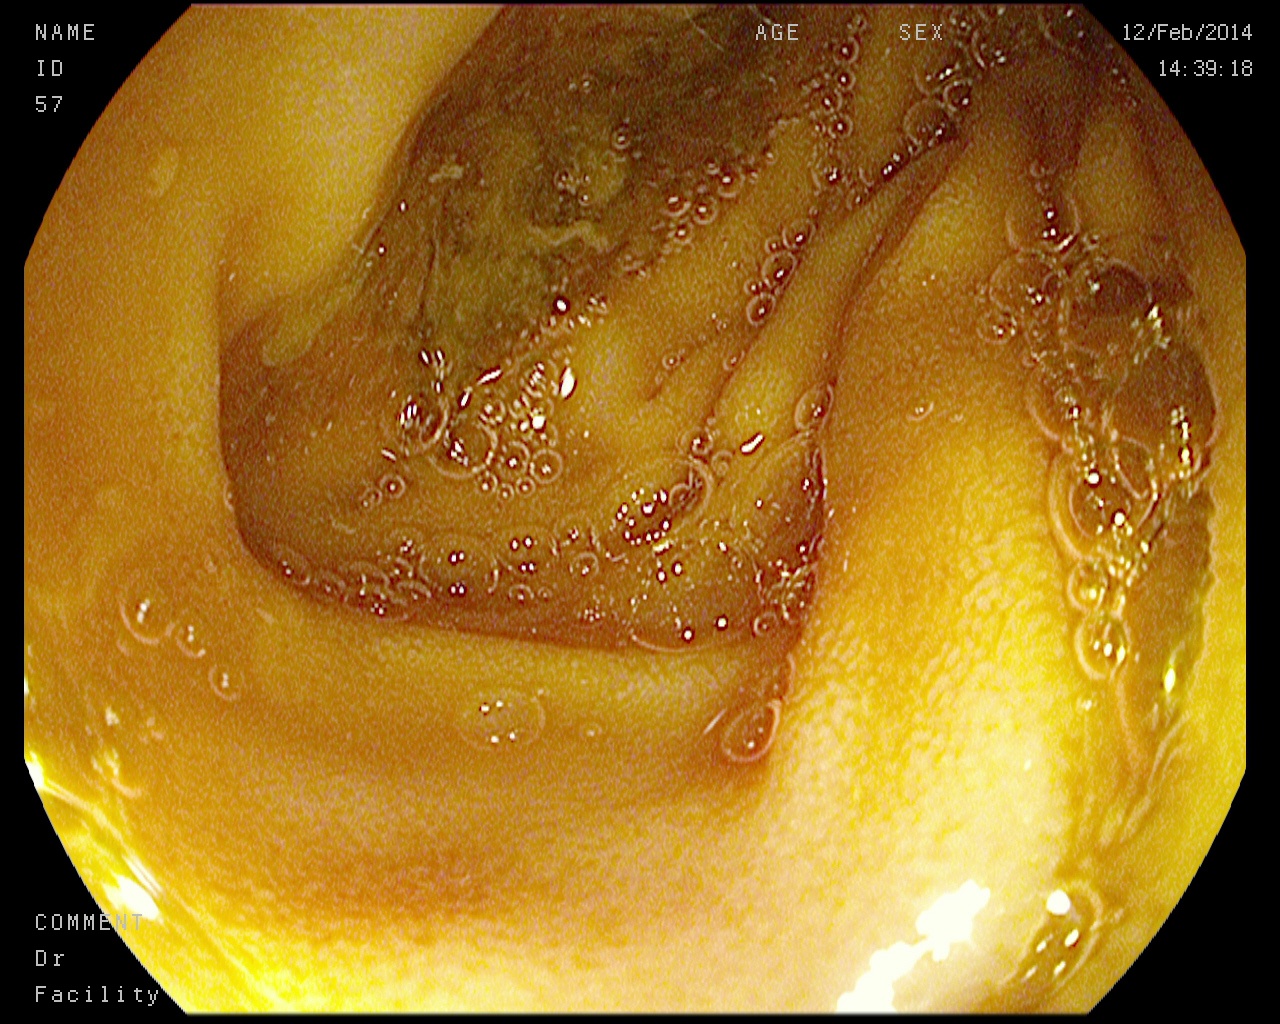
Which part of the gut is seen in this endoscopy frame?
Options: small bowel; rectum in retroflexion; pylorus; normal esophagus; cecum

small bowel